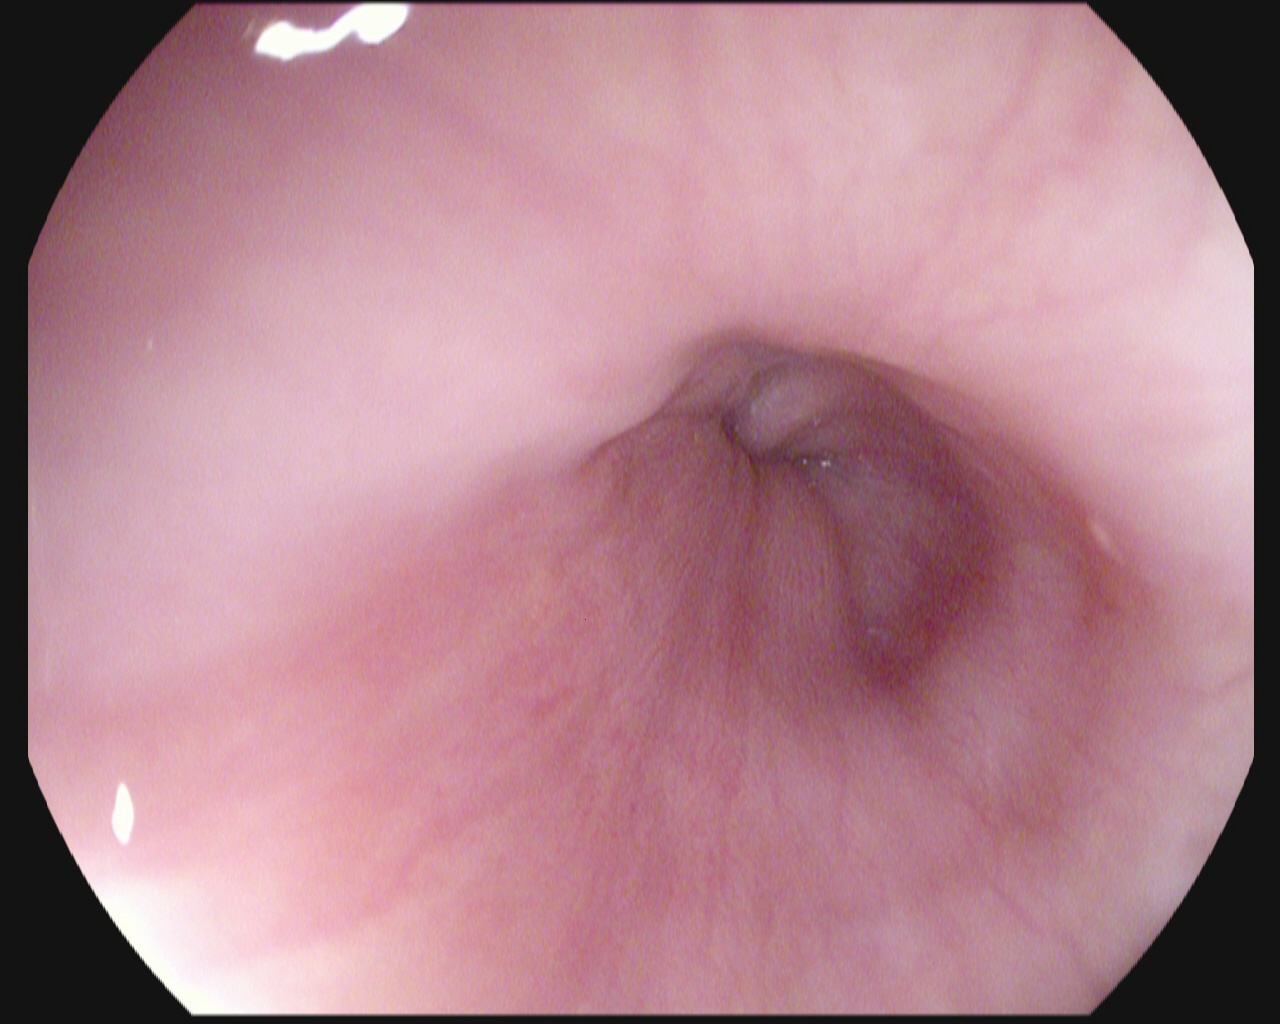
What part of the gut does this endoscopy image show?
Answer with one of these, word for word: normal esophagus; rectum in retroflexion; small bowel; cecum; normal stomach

normal esophagus